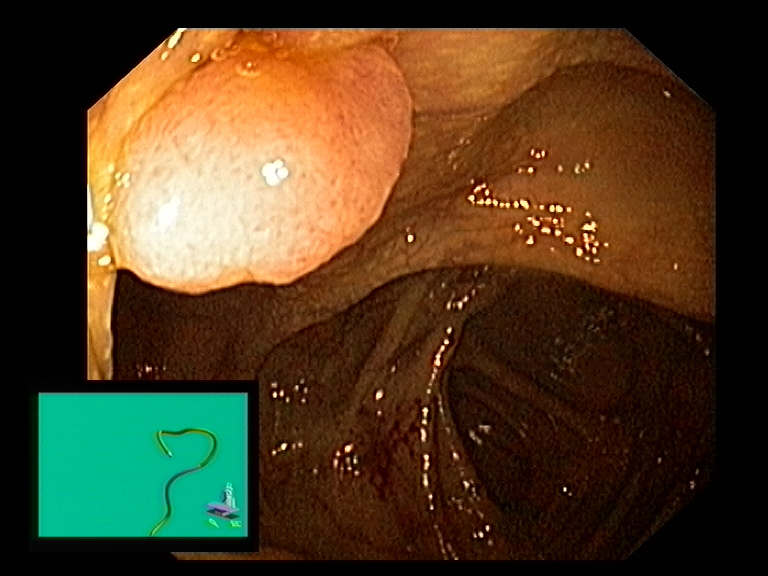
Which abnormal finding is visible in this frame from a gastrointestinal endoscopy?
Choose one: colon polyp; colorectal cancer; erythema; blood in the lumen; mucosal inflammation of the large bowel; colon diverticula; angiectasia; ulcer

colon polyp